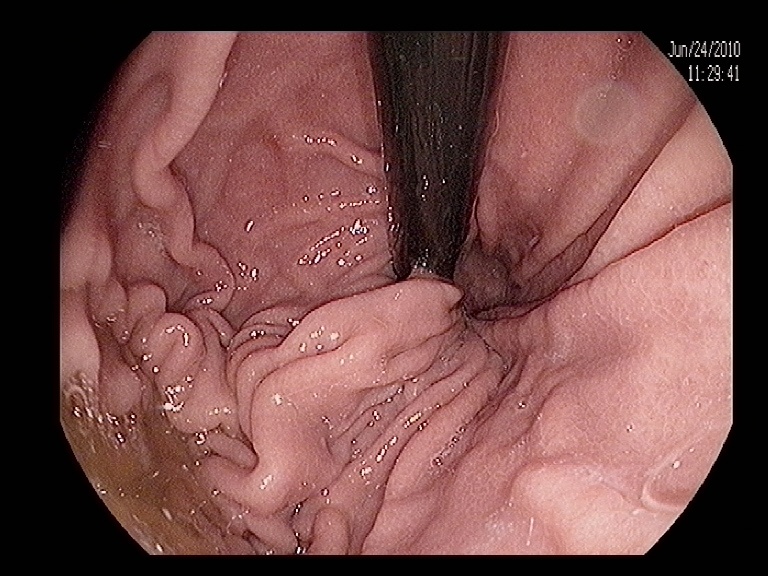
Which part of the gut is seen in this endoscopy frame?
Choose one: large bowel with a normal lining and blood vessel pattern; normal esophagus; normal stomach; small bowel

normal stomach